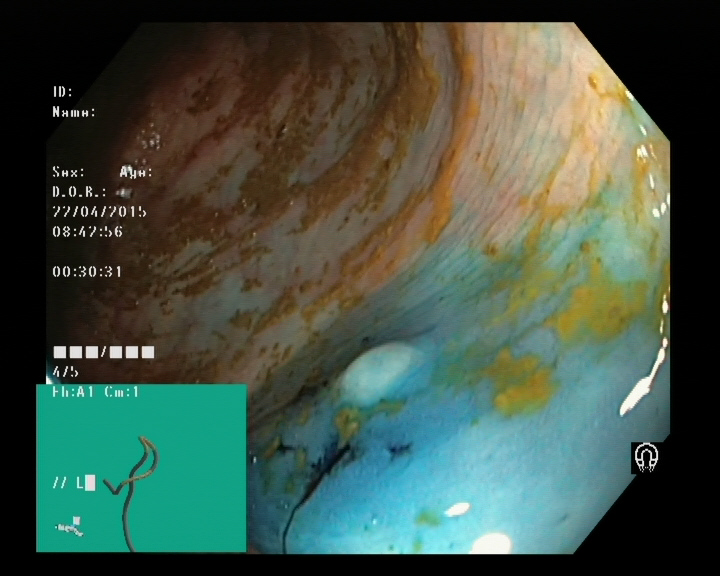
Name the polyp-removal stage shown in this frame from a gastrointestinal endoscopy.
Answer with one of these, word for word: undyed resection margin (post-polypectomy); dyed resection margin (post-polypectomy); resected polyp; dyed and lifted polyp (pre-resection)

dyed and lifted polyp (pre-resection)